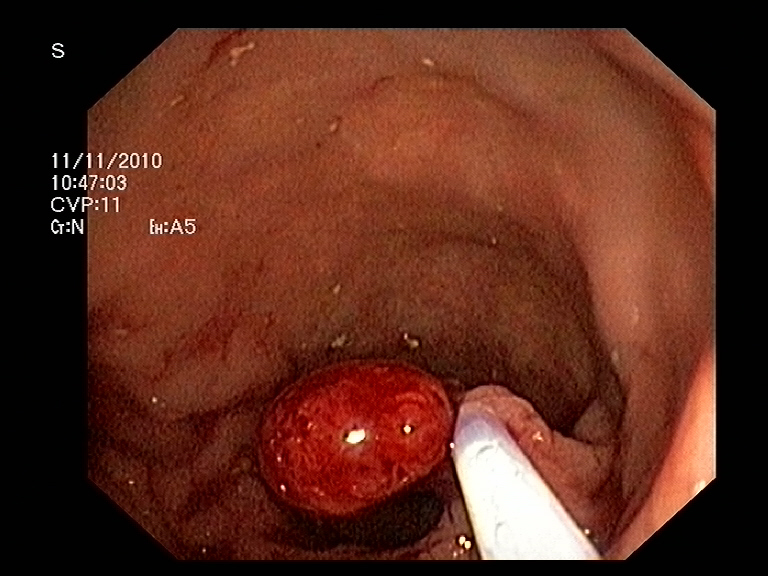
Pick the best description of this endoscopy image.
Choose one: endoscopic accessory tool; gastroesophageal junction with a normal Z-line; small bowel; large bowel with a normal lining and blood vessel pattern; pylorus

endoscopic accessory tool